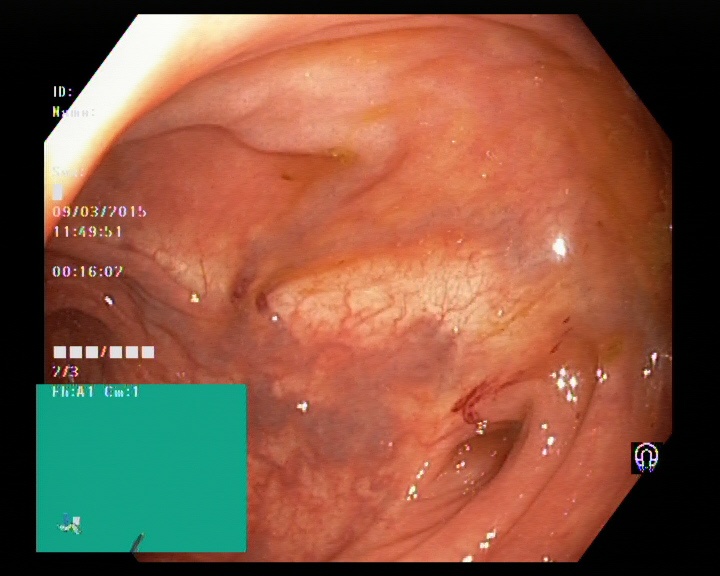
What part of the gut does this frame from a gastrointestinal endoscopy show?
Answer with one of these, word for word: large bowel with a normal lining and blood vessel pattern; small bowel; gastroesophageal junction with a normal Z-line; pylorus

large bowel with a normal lining and blood vessel pattern